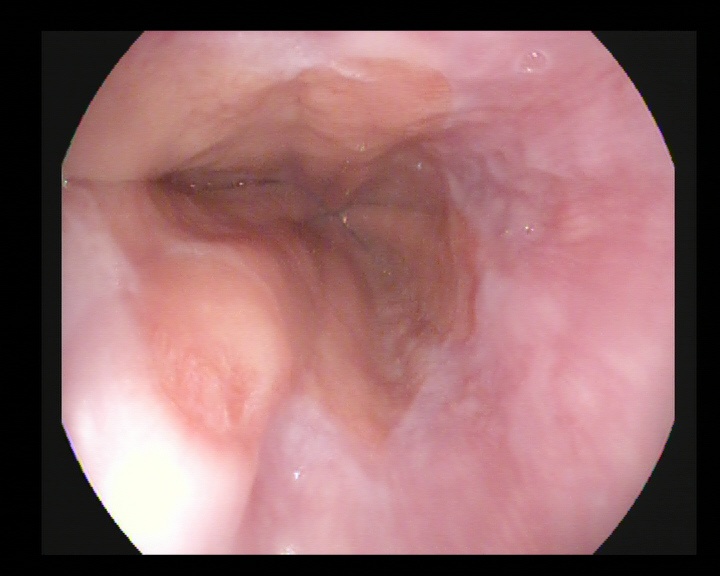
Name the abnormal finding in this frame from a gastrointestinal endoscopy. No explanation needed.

Barrett's esophagus